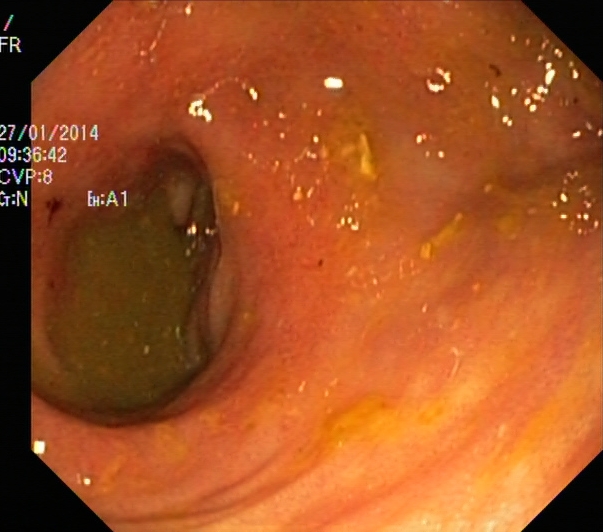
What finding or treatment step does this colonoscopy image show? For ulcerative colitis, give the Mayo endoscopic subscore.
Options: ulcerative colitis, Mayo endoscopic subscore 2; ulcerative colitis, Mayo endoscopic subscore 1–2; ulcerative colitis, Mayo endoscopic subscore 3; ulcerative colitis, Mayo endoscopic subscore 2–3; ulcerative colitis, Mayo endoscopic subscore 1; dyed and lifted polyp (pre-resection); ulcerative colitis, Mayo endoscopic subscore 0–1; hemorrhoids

ulcerative colitis, Mayo endoscopic subscore 2